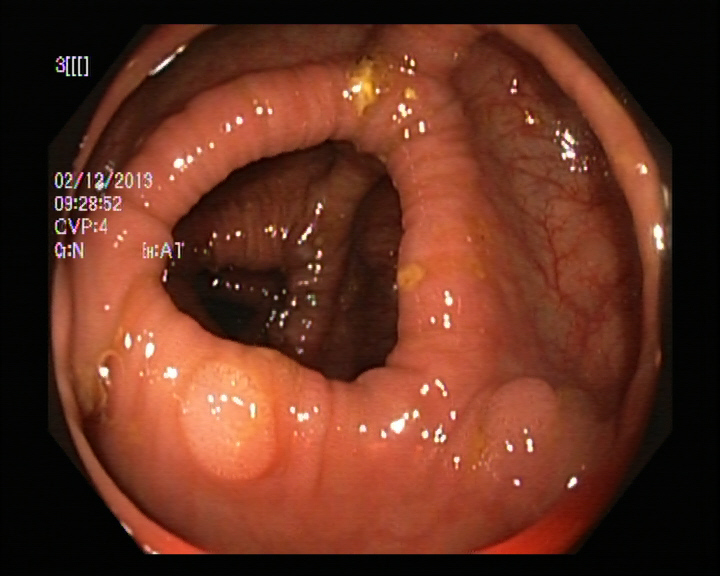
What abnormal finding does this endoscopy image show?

colon polyp